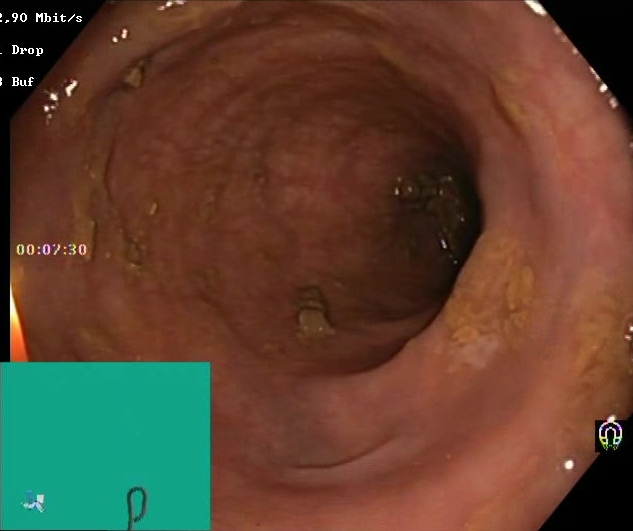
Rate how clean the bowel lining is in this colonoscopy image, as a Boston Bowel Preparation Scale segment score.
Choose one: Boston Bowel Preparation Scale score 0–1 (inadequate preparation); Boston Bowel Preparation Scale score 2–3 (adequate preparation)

Boston Bowel Preparation Scale score 2–3 (adequate preparation)